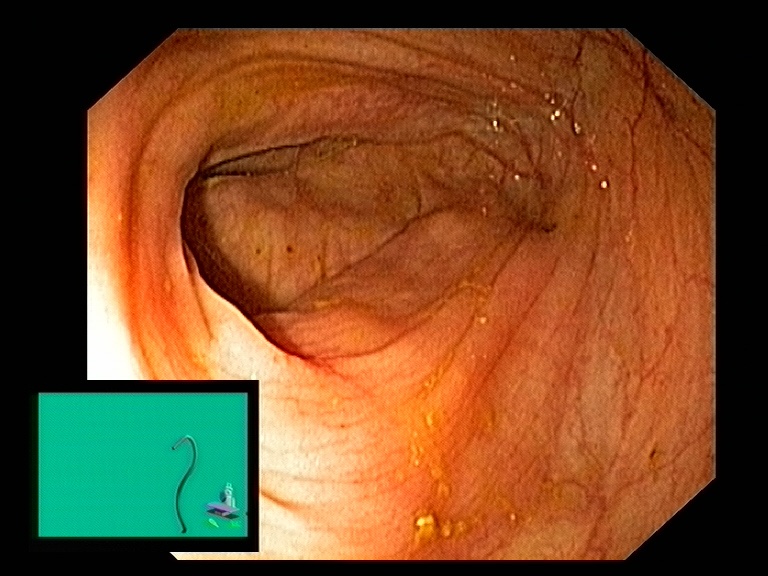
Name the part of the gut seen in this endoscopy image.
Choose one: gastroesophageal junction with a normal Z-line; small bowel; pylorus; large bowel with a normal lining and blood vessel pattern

large bowel with a normal lining and blood vessel pattern